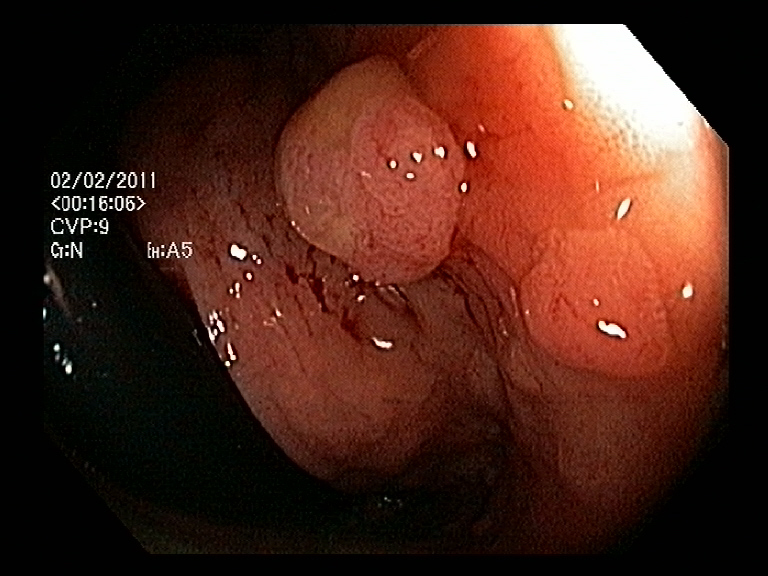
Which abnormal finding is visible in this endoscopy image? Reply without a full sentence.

colon polyp